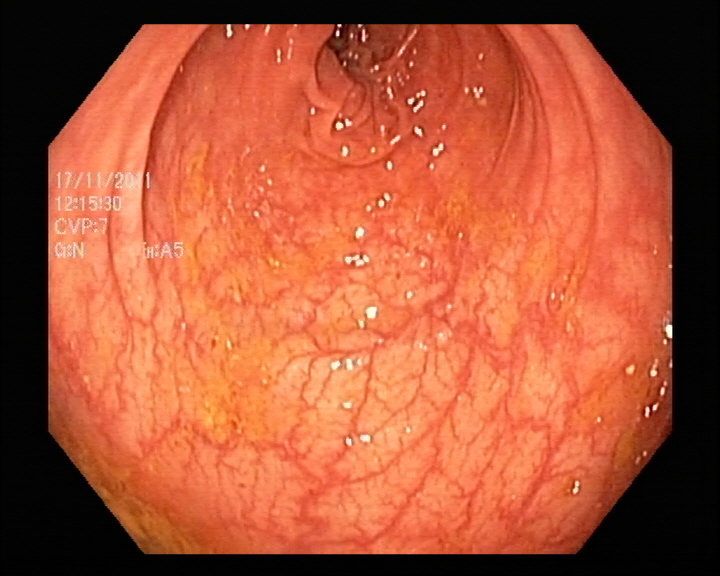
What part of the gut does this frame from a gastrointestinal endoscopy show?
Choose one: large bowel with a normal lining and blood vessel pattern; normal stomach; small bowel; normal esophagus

large bowel with a normal lining and blood vessel pattern